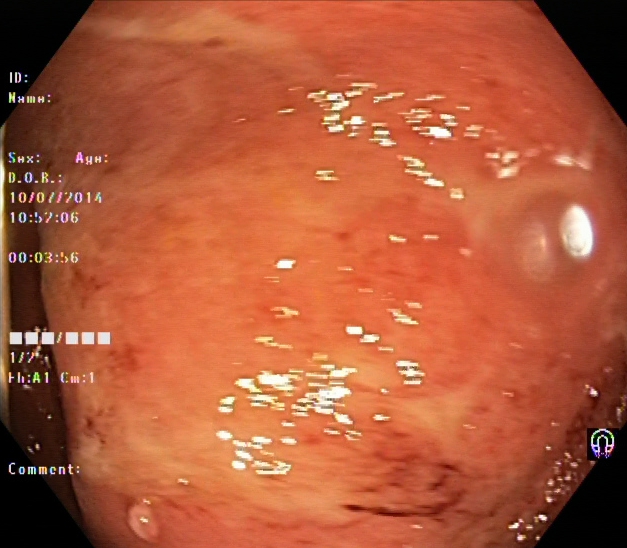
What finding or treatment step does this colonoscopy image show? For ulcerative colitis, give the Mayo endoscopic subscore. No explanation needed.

ulcerative colitis, Mayo endoscopic subscore 2